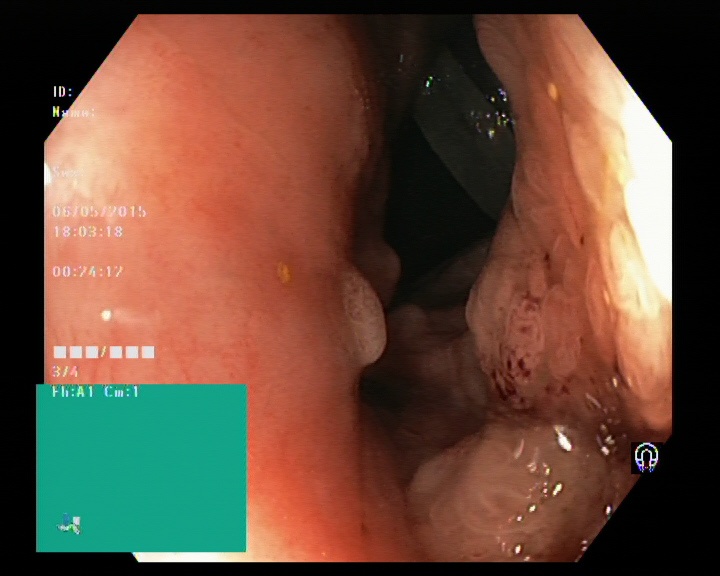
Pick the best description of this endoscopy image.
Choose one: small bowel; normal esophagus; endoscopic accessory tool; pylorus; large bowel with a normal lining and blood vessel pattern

endoscopic accessory tool